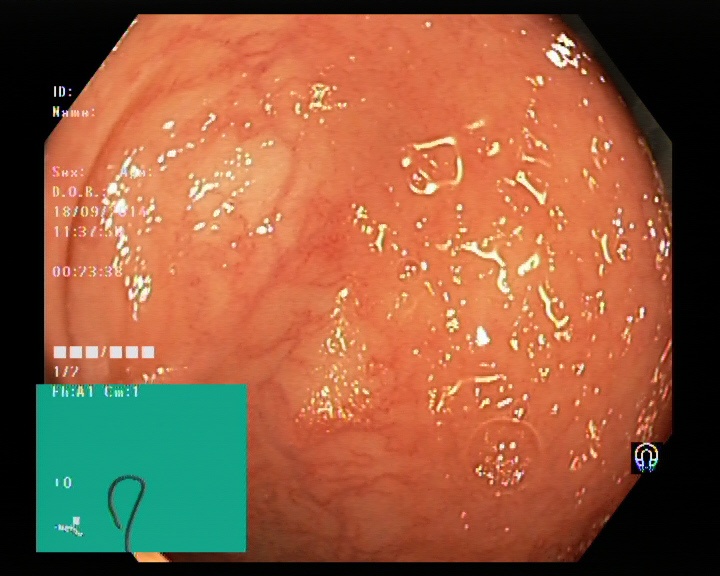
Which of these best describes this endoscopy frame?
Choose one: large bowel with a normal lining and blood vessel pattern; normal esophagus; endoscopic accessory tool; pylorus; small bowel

large bowel with a normal lining and blood vessel pattern